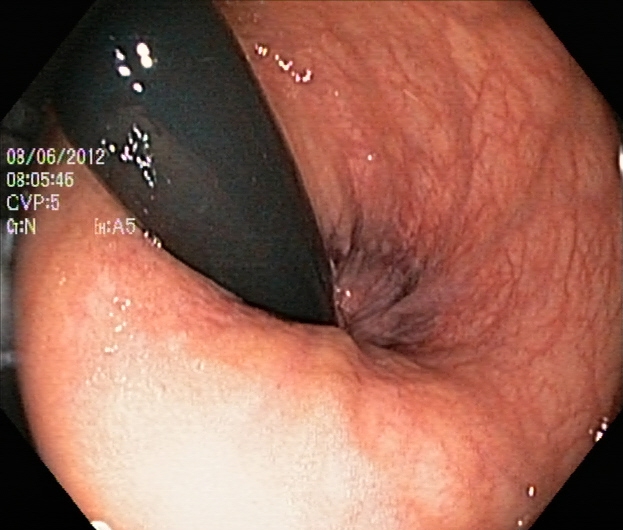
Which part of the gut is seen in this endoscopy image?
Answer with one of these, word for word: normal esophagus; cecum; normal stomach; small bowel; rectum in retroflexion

rectum in retroflexion